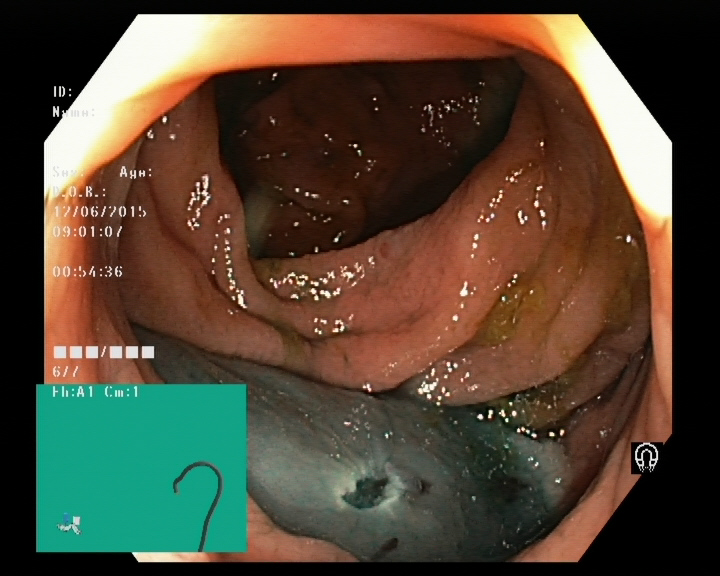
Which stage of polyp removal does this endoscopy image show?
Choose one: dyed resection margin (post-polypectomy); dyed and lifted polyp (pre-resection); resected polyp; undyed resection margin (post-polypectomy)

dyed resection margin (post-polypectomy)